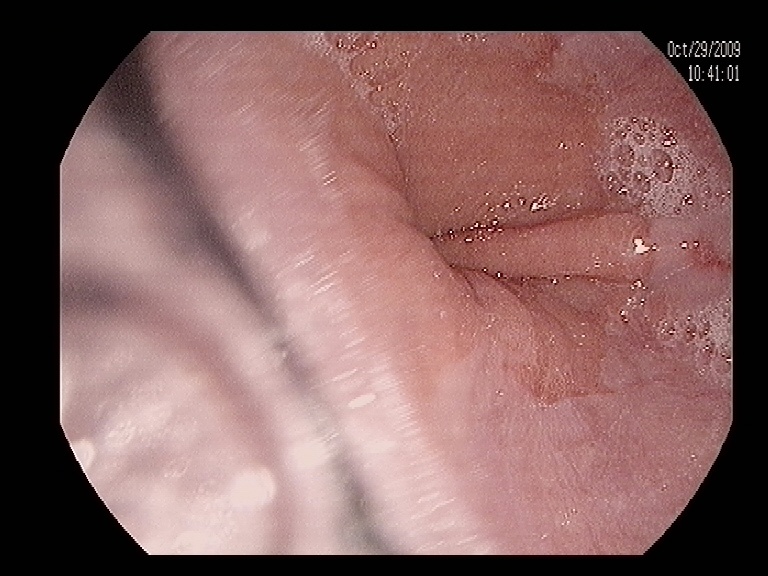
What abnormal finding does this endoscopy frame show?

esophagitis